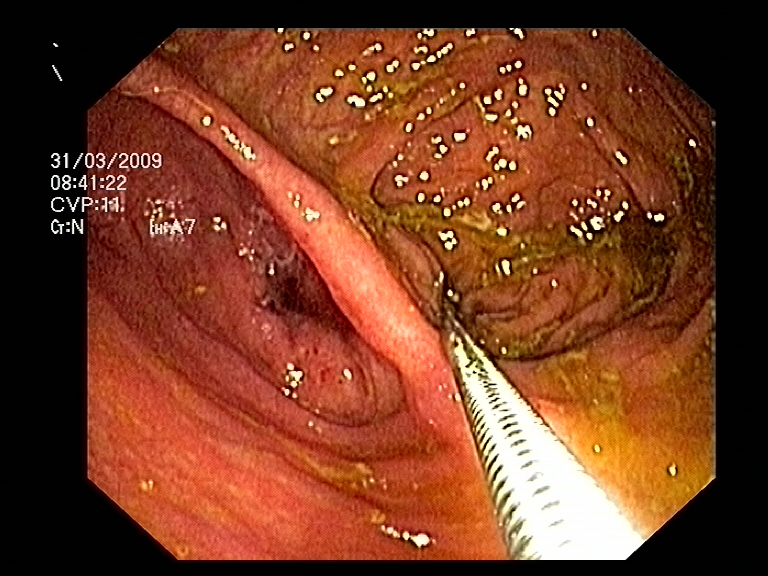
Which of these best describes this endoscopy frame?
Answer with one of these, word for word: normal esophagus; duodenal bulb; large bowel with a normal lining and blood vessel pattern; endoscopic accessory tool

endoscopic accessory tool